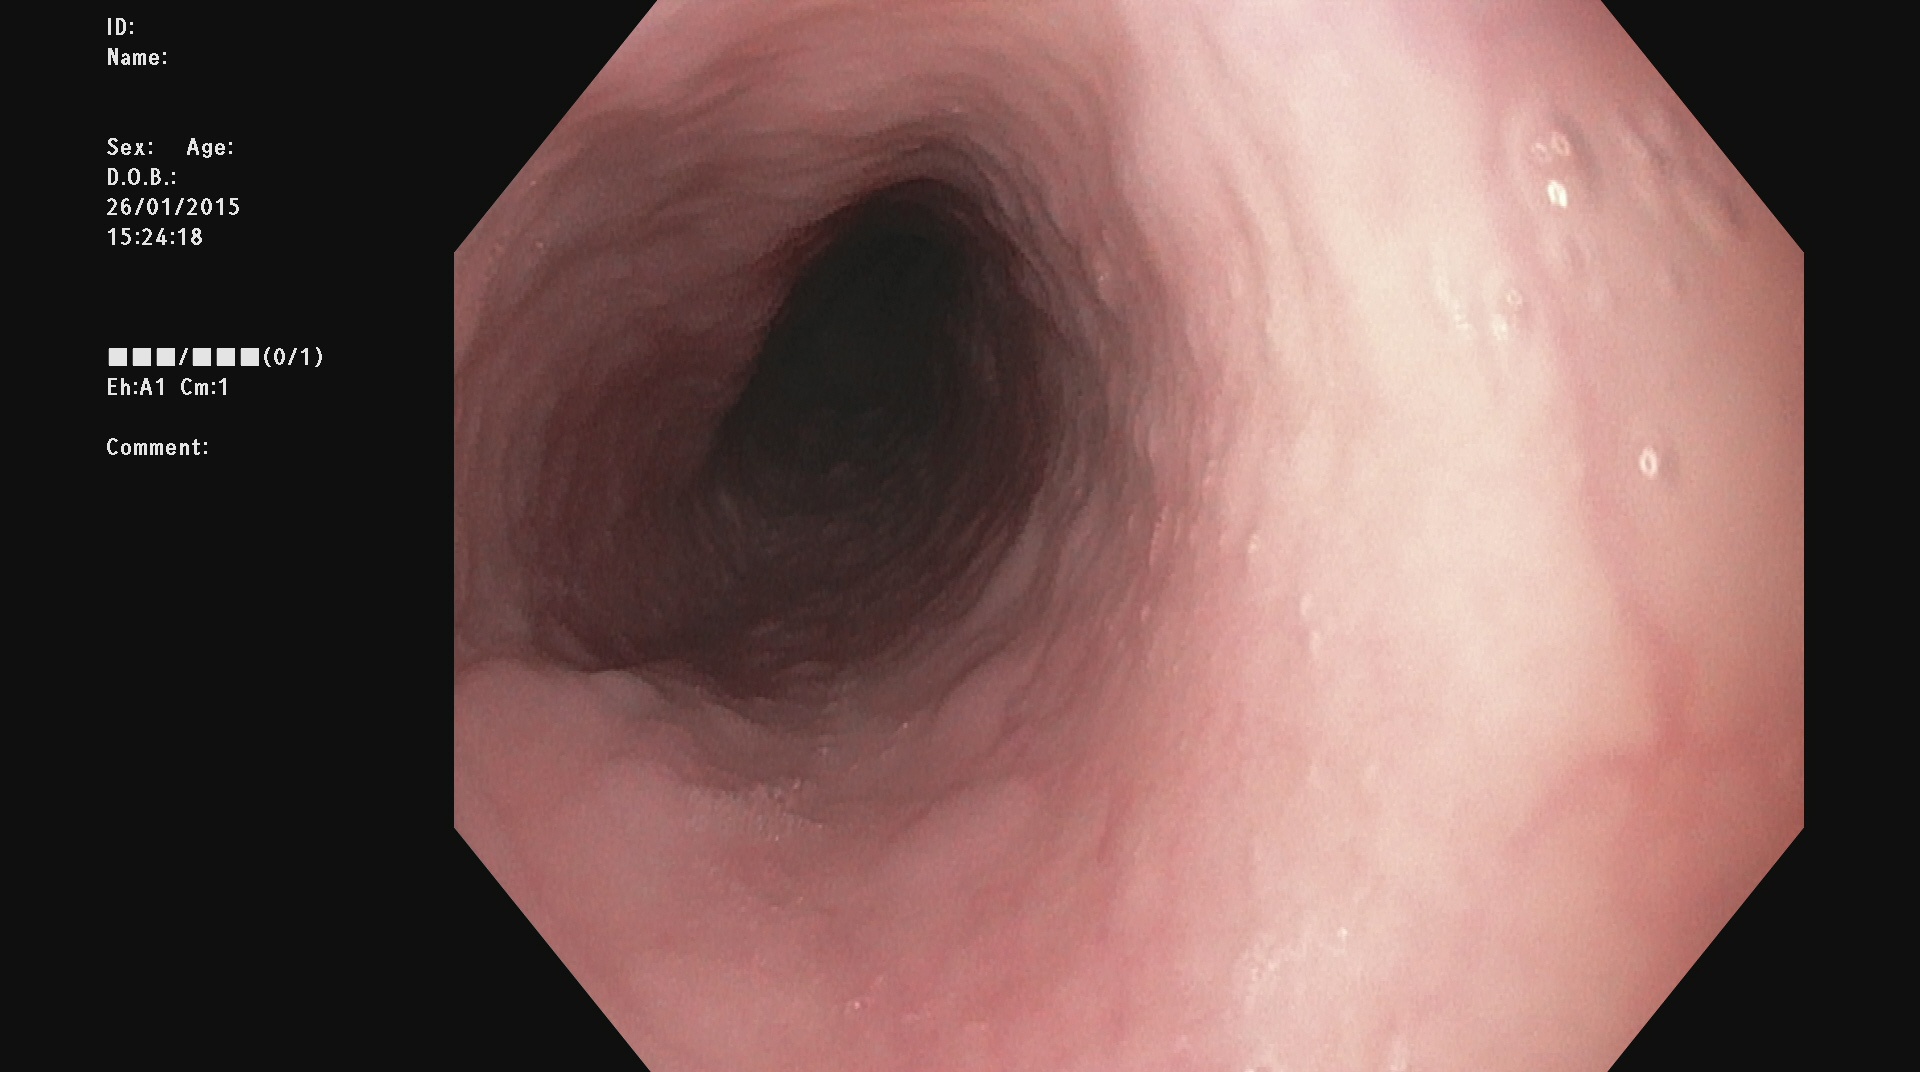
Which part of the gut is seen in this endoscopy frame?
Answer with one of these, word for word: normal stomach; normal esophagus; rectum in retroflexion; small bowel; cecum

normal esophagus